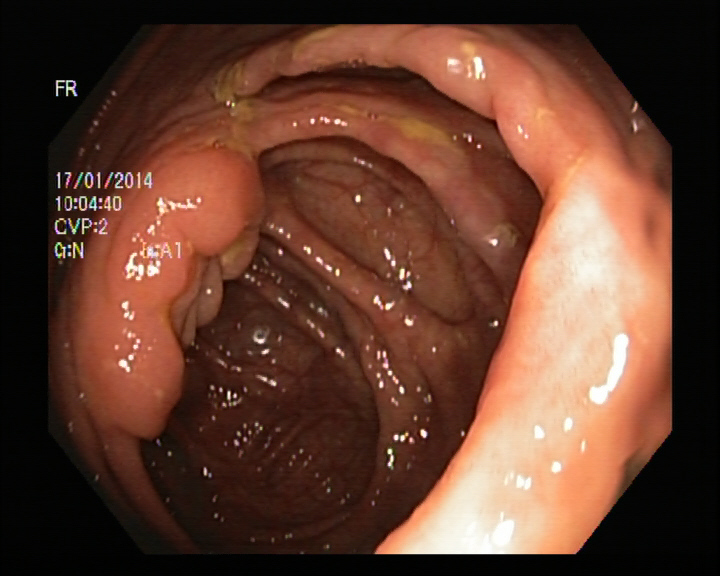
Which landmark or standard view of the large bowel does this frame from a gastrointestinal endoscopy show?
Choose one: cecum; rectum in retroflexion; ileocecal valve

ileocecal valve